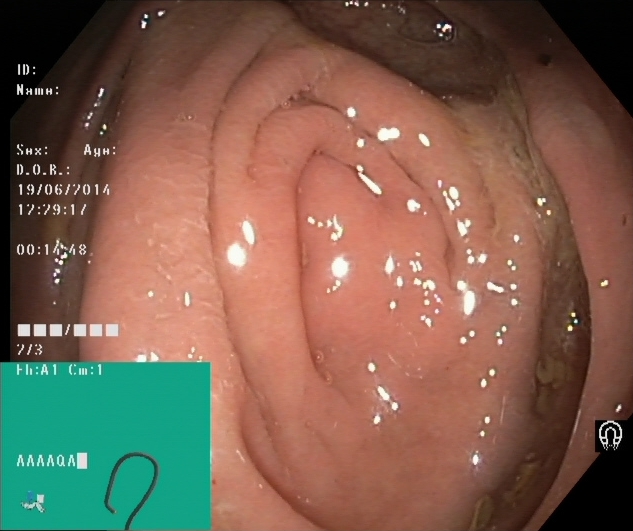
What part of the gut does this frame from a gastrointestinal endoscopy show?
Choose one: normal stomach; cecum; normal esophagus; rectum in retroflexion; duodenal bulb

cecum